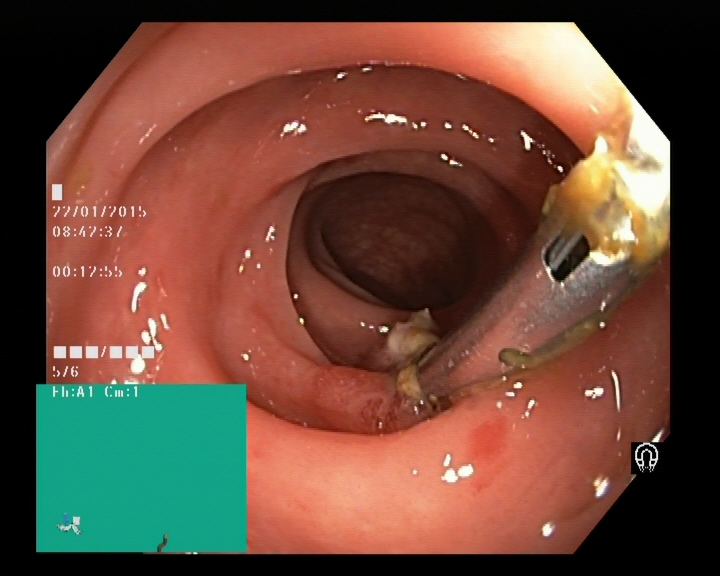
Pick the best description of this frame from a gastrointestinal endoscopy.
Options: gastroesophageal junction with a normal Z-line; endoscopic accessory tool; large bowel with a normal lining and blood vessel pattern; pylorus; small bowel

endoscopic accessory tool